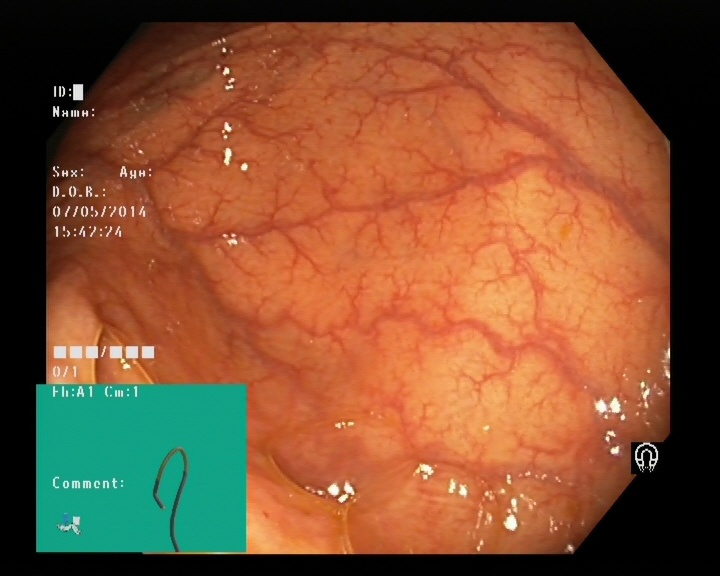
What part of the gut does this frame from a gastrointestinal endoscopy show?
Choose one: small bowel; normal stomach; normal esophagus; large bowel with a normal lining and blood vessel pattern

large bowel with a normal lining and blood vessel pattern